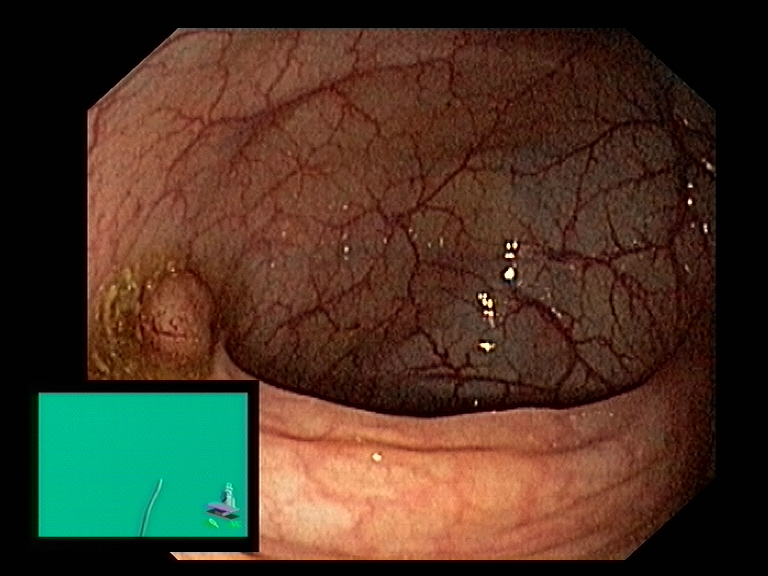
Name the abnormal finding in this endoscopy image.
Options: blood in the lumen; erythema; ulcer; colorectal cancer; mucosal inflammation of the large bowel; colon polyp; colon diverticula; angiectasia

colon polyp